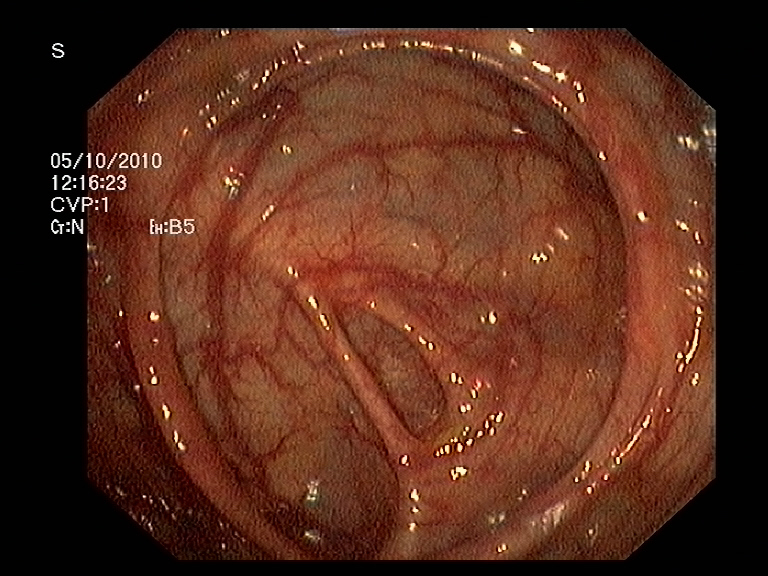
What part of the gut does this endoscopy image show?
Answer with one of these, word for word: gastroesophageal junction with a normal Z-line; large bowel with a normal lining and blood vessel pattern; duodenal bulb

large bowel with a normal lining and blood vessel pattern